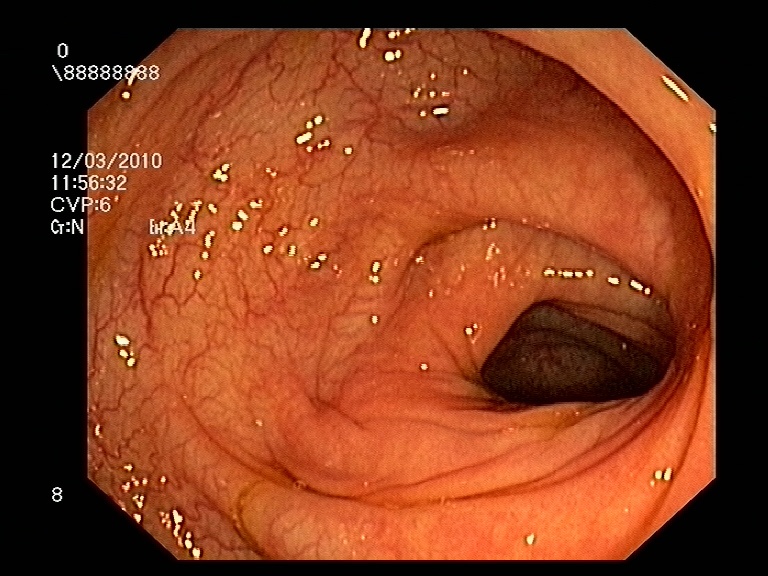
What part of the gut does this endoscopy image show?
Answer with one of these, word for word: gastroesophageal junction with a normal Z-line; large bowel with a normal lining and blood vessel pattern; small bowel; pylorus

large bowel with a normal lining and blood vessel pattern